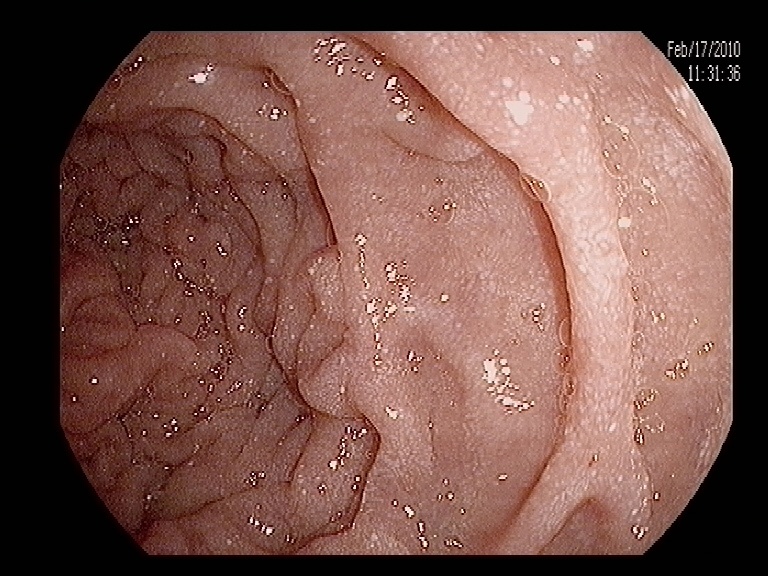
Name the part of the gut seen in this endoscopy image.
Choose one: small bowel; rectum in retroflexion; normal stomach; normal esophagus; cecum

small bowel